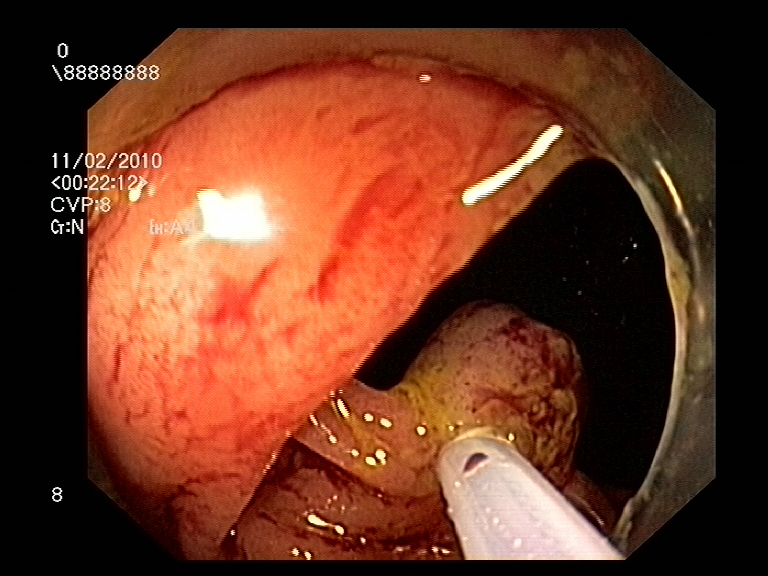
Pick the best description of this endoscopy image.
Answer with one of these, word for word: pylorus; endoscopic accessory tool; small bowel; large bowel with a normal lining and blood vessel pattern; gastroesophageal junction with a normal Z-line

endoscopic accessory tool